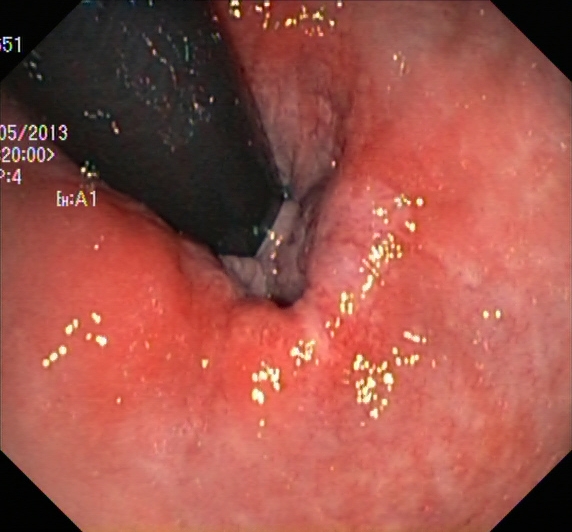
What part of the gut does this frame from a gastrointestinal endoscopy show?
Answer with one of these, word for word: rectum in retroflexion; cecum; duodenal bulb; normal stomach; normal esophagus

rectum in retroflexion